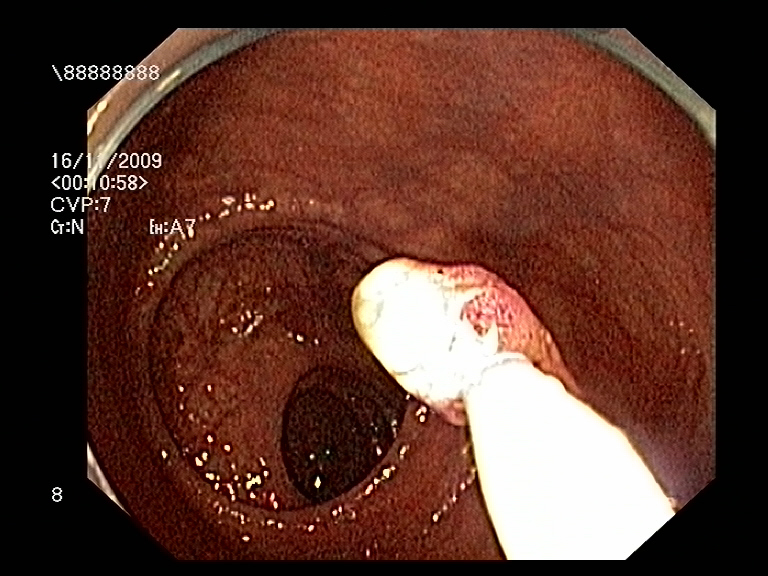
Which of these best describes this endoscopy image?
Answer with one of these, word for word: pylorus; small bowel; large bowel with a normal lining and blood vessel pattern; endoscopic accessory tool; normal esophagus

endoscopic accessory tool